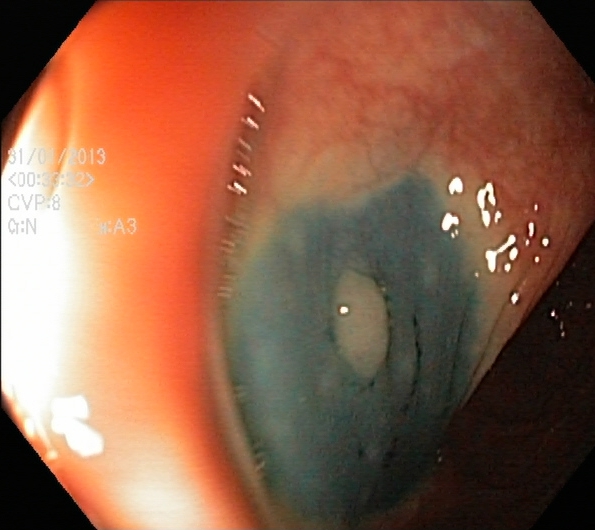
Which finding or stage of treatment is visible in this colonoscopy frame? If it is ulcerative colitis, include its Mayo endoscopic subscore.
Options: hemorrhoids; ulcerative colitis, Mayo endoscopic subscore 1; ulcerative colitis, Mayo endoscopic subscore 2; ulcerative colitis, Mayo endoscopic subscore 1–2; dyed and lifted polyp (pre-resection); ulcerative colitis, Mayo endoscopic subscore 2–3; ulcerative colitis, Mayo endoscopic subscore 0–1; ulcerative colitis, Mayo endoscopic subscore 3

dyed and lifted polyp (pre-resection)